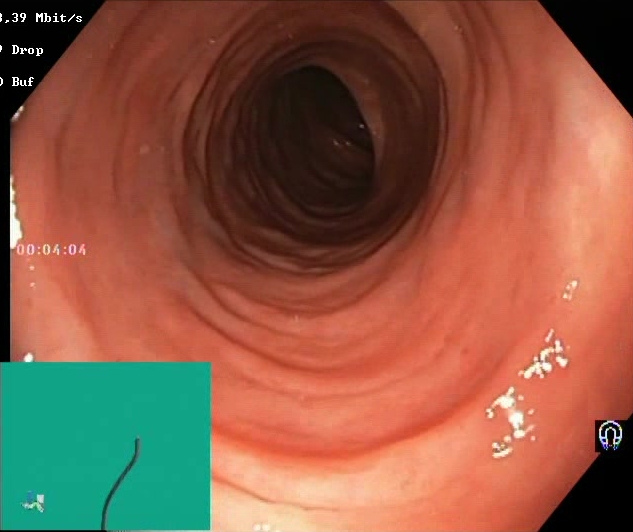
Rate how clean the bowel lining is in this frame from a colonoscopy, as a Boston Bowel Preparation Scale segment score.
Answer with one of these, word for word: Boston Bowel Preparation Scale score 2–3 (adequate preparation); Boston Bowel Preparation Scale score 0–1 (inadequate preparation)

Boston Bowel Preparation Scale score 2–3 (adequate preparation)